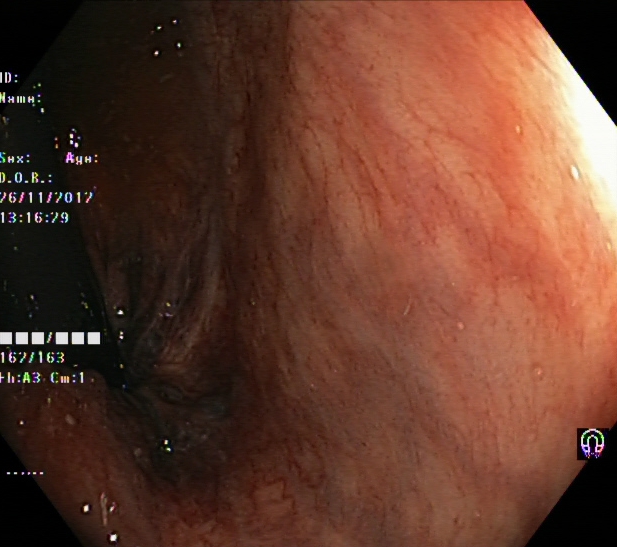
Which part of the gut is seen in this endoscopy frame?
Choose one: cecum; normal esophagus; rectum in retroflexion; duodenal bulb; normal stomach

rectum in retroflexion